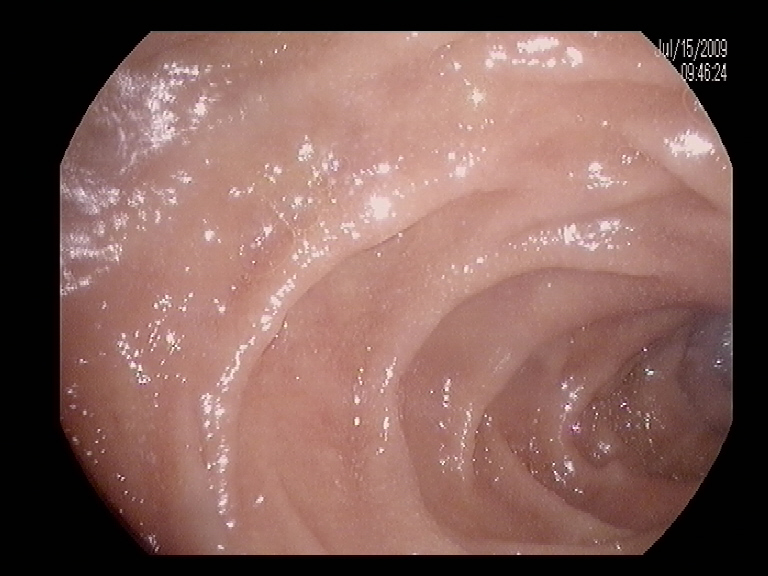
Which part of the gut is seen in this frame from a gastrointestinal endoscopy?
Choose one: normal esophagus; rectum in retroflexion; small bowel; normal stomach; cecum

small bowel